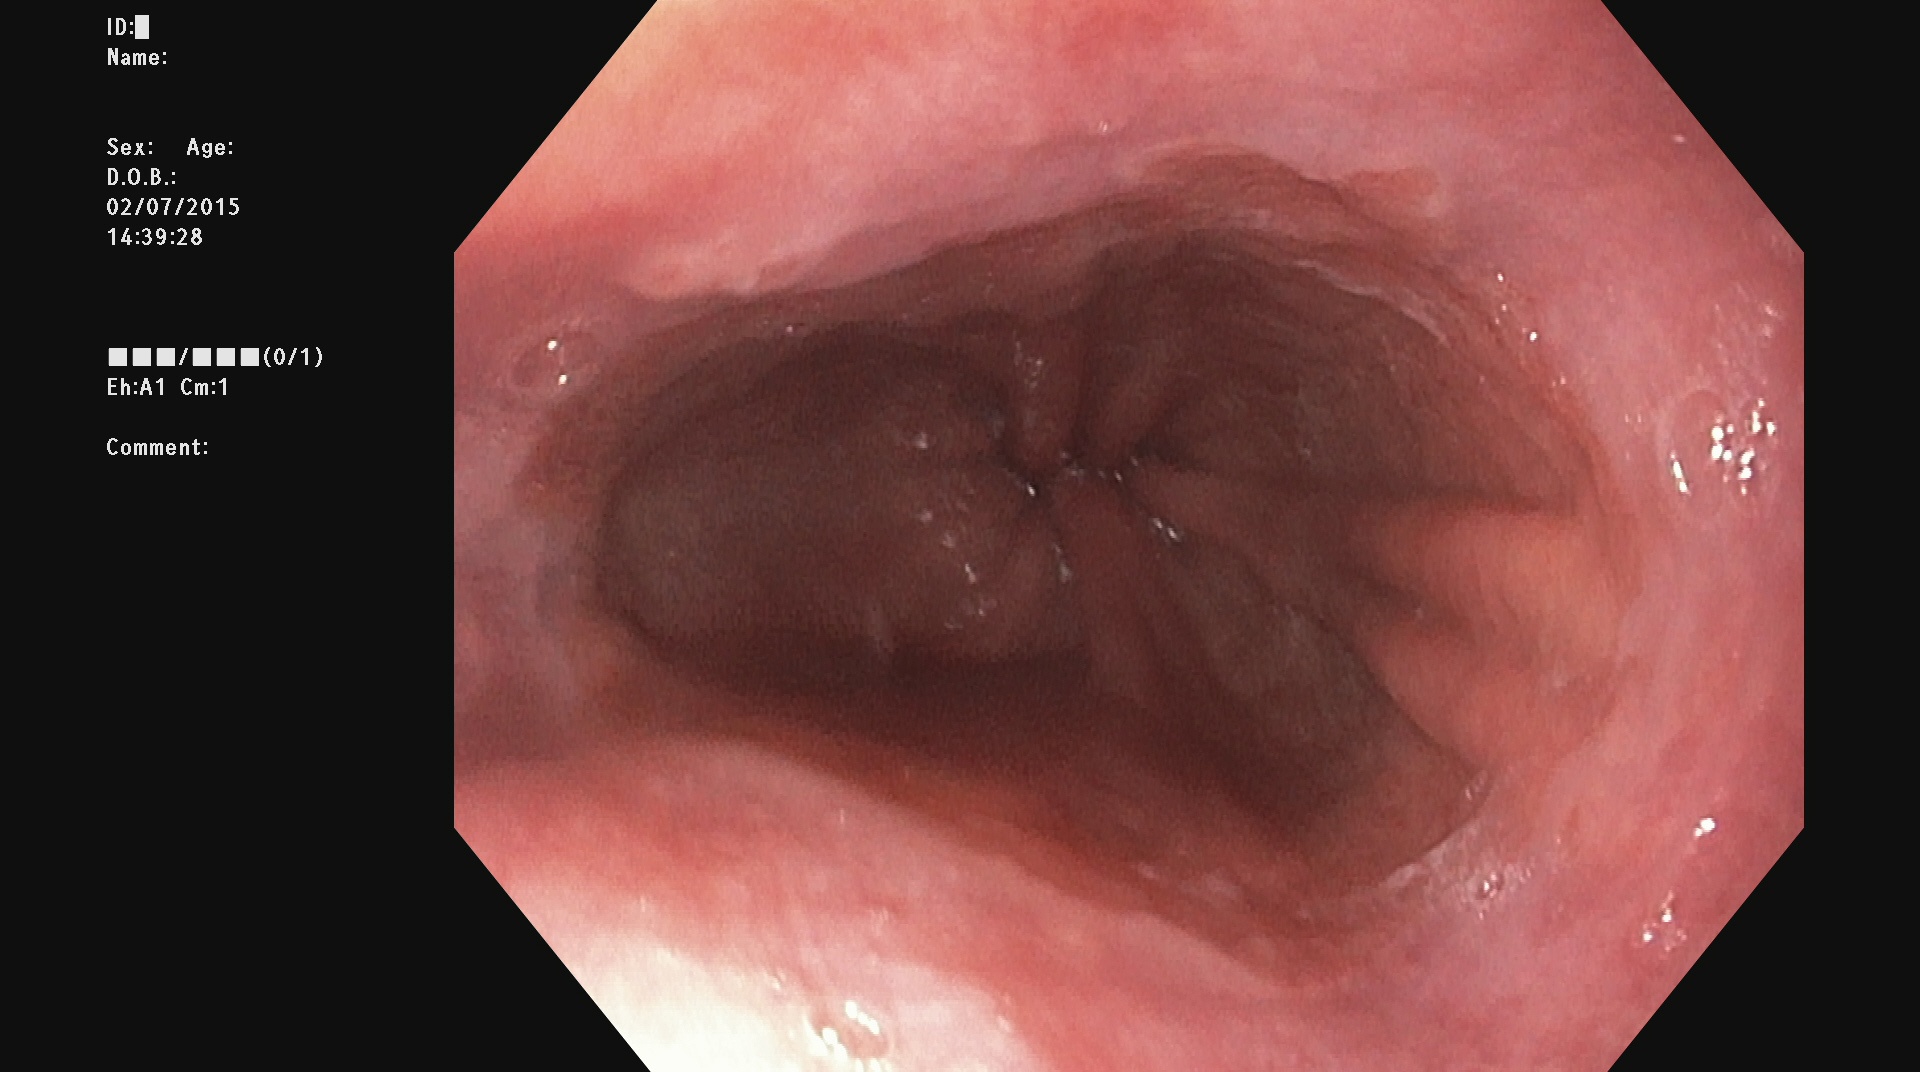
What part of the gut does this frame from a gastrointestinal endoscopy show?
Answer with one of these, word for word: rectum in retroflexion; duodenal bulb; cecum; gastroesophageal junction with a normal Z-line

gastroesophageal junction with a normal Z-line